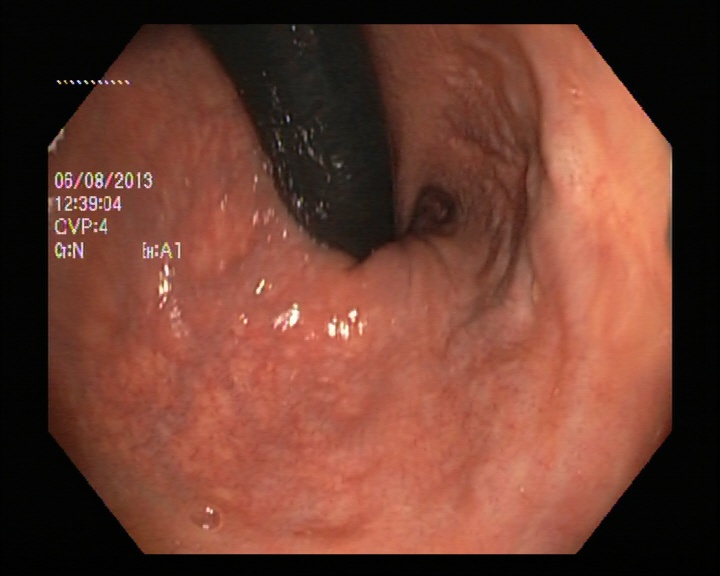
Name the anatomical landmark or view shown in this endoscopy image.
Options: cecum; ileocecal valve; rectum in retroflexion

rectum in retroflexion